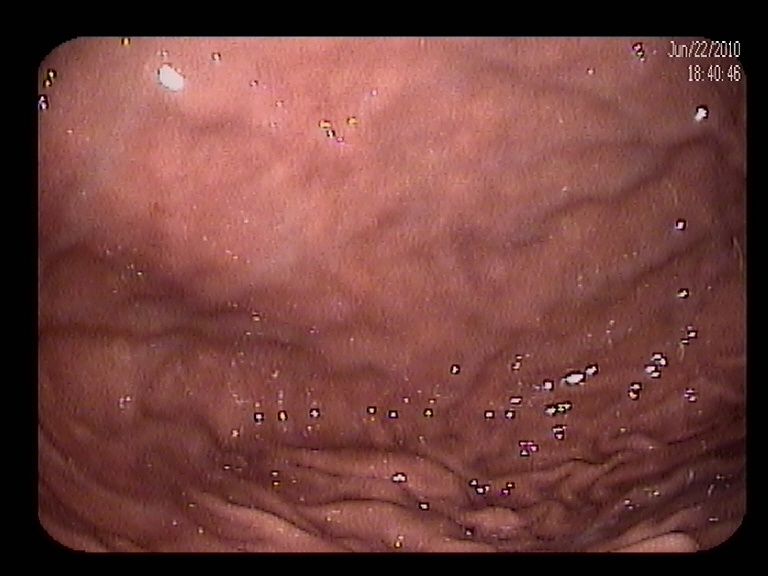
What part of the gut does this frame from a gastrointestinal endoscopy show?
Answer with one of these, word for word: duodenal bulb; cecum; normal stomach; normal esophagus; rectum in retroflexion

normal stomach